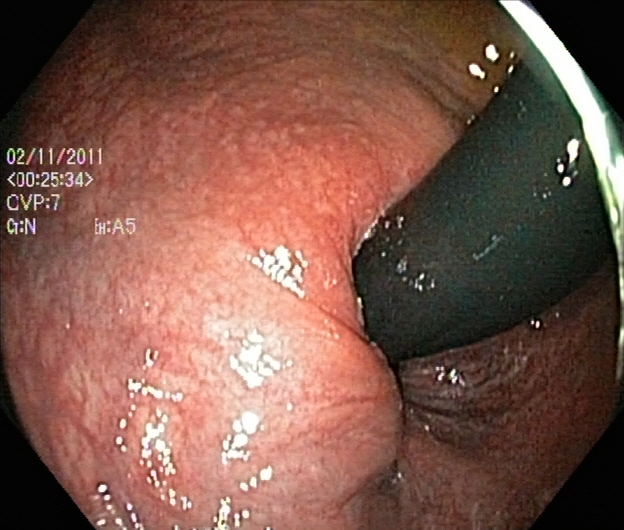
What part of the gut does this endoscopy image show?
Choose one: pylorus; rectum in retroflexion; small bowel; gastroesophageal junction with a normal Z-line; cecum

rectum in retroflexion